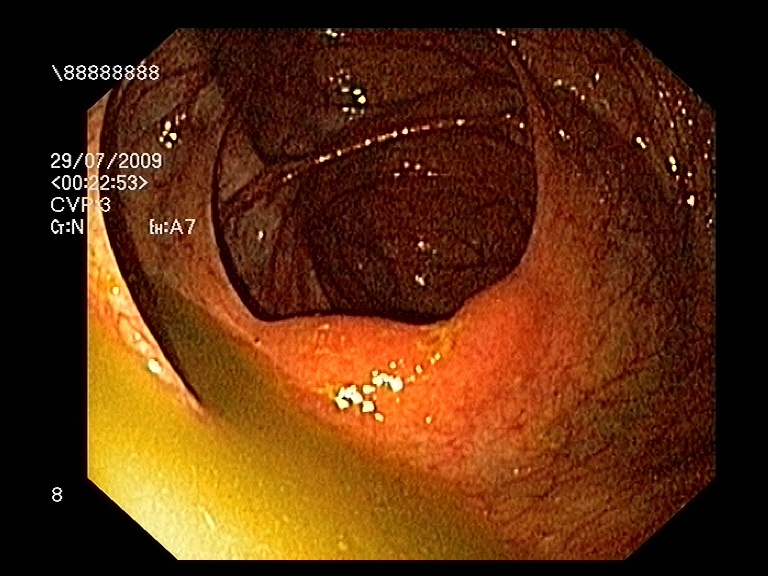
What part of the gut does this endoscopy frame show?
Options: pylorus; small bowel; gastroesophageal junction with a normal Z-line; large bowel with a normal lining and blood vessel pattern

large bowel with a normal lining and blood vessel pattern